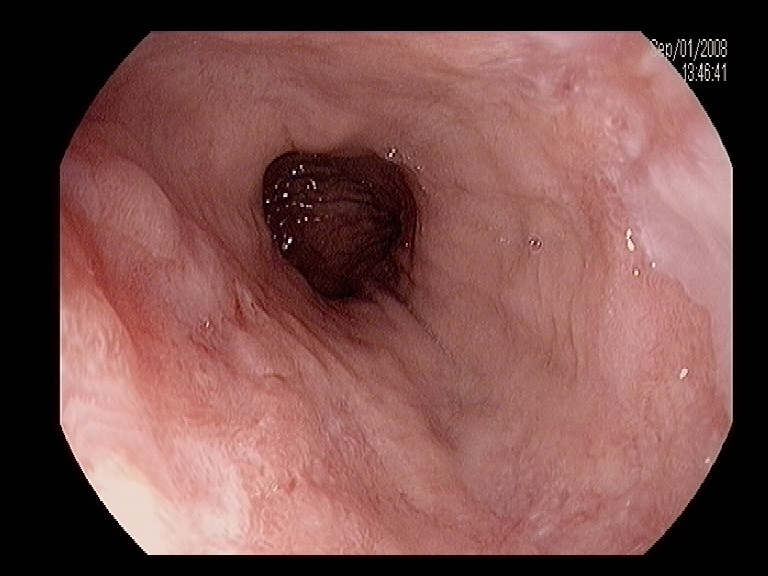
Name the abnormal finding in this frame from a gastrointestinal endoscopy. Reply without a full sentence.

Barrett's esophagus